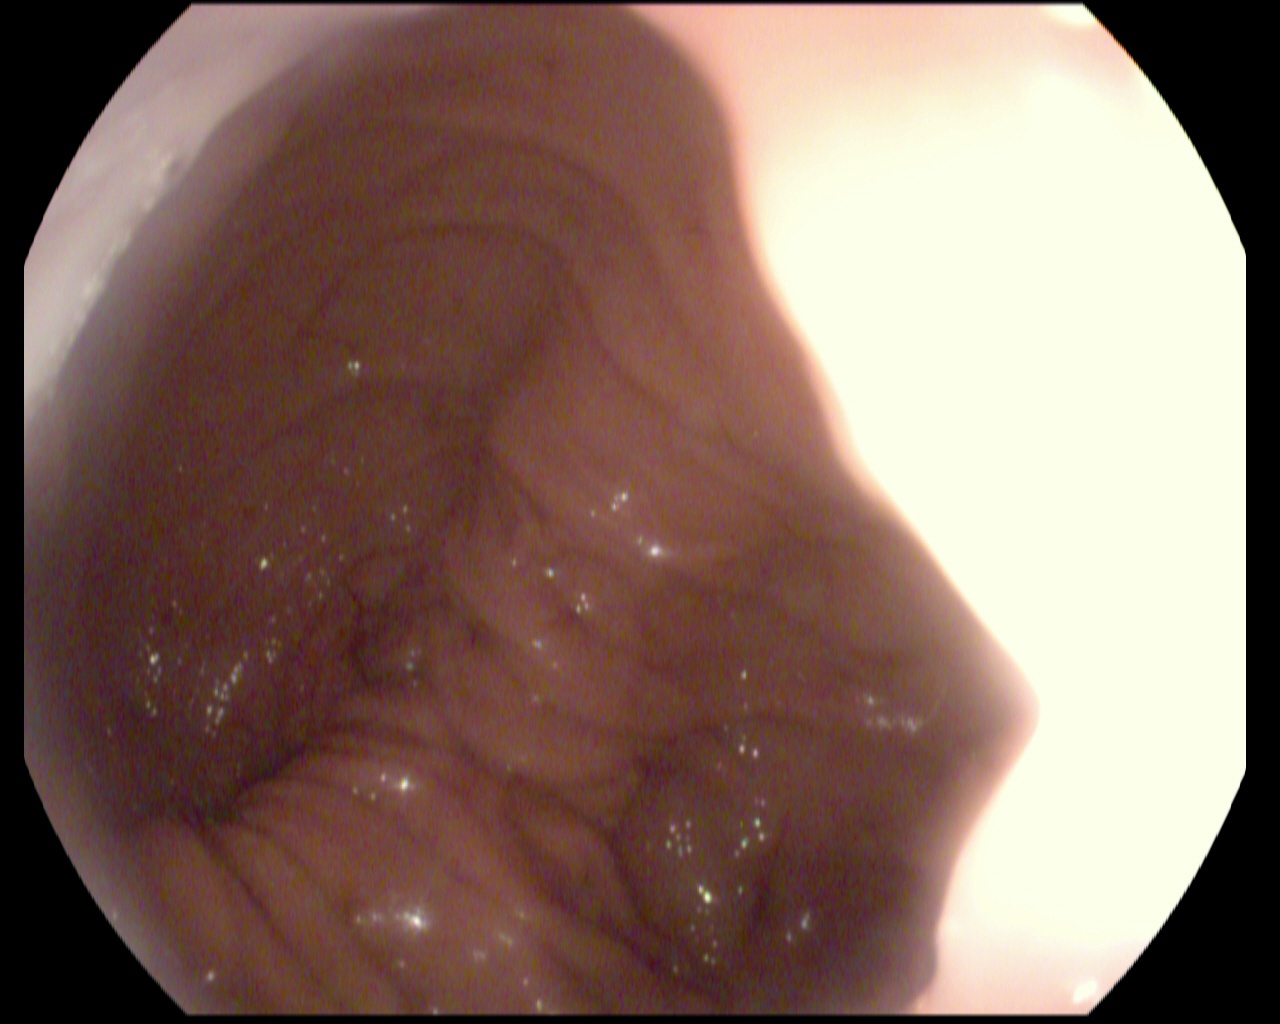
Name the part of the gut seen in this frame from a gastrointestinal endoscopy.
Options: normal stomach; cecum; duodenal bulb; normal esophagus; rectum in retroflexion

normal stomach